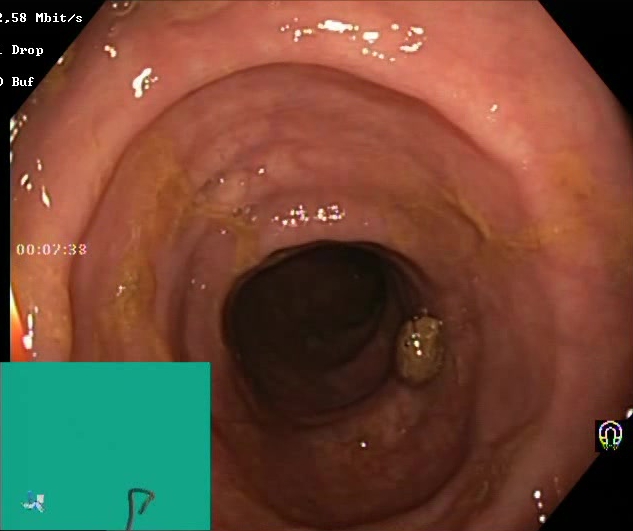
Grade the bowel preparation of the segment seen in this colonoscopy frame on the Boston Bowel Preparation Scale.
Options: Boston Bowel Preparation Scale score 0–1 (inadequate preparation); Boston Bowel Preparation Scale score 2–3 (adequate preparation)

Boston Bowel Preparation Scale score 2–3 (adequate preparation)